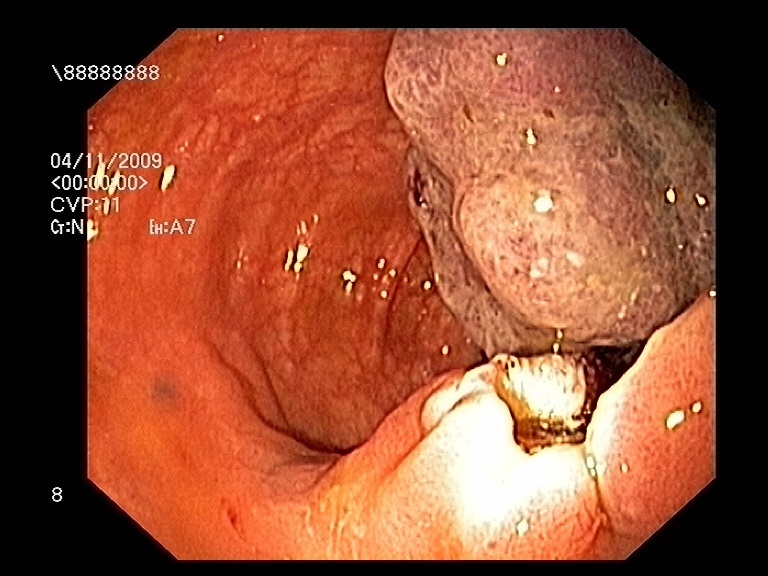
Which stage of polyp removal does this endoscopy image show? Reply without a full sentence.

resected polyp